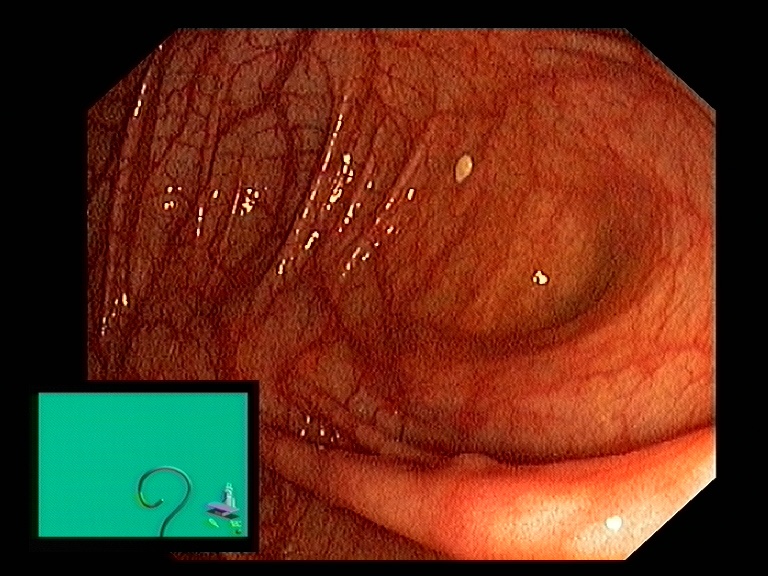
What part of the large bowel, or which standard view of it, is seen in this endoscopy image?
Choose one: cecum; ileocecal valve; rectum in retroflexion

cecum